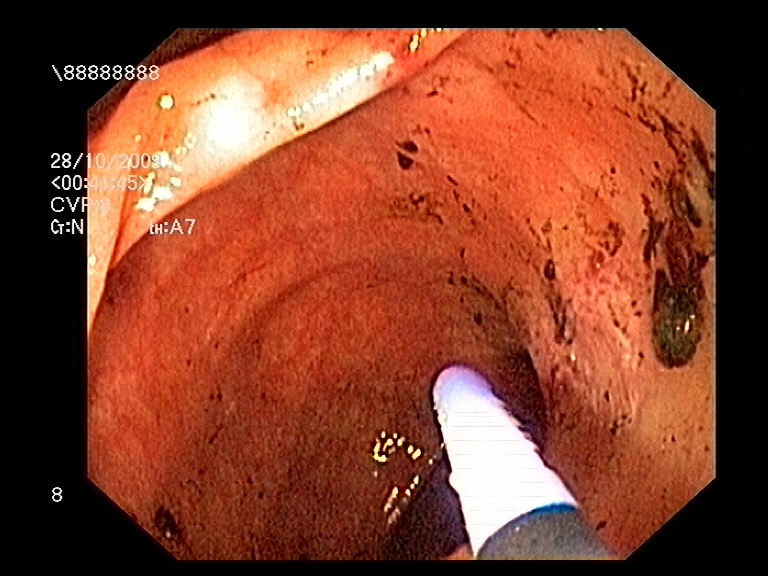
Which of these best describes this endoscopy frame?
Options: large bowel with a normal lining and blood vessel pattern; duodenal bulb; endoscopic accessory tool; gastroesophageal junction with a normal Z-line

endoscopic accessory tool